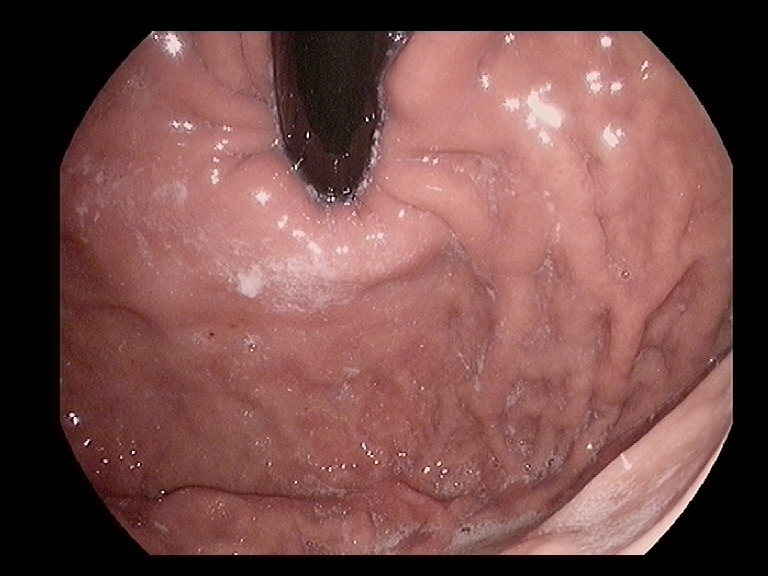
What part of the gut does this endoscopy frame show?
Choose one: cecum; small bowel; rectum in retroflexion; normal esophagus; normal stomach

normal stomach